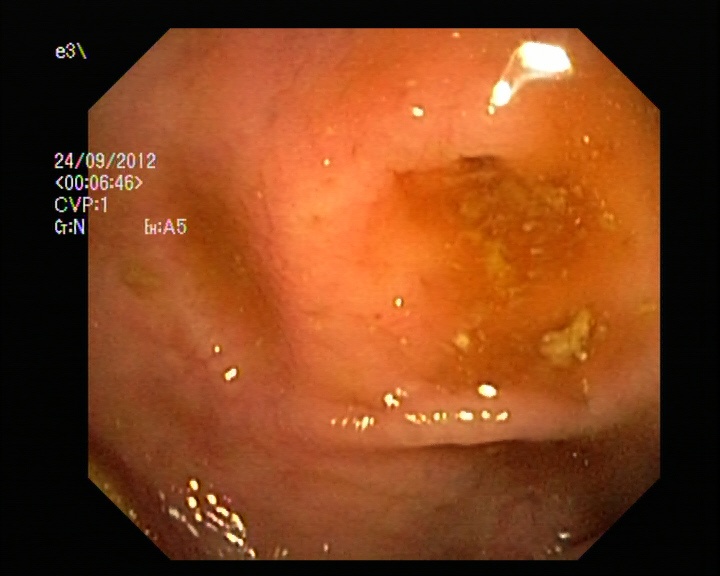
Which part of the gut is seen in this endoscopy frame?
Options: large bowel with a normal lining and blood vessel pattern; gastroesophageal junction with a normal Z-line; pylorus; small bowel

large bowel with a normal lining and blood vessel pattern